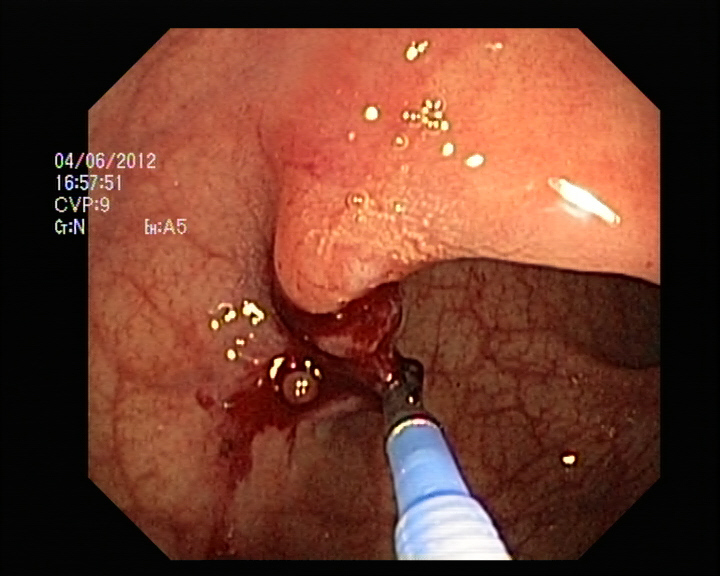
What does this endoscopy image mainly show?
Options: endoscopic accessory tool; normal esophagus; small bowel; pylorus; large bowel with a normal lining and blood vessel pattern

endoscopic accessory tool